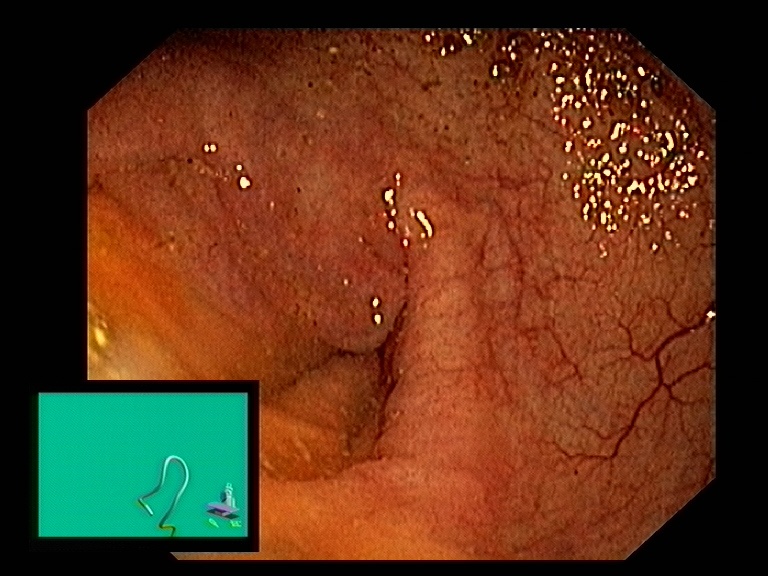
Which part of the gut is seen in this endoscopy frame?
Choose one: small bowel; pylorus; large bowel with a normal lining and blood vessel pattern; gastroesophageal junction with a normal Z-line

large bowel with a normal lining and blood vessel pattern